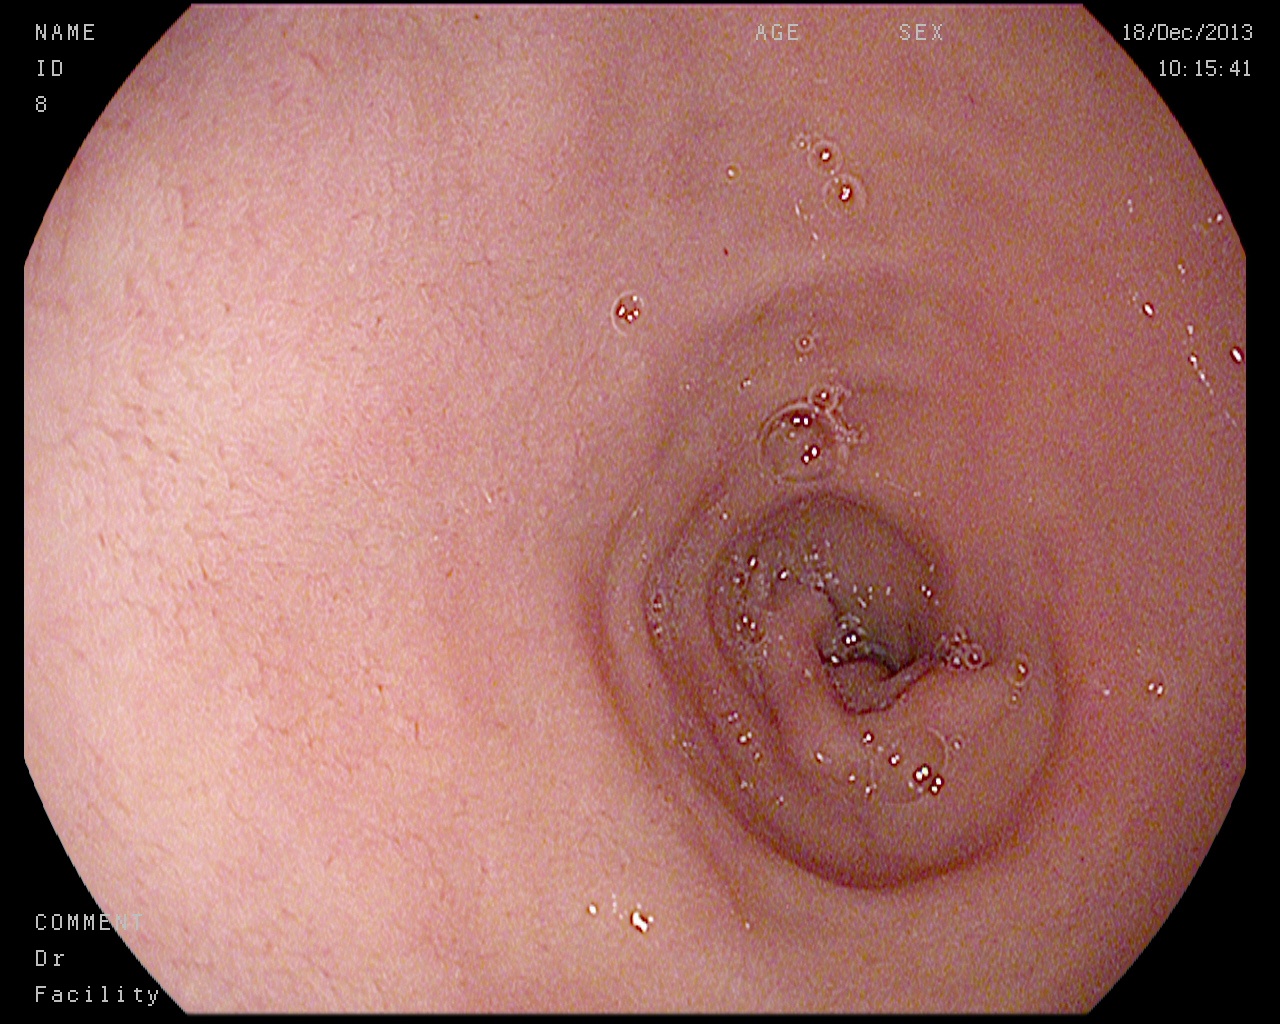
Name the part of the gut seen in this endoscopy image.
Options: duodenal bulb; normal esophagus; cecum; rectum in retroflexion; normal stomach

duodenal bulb